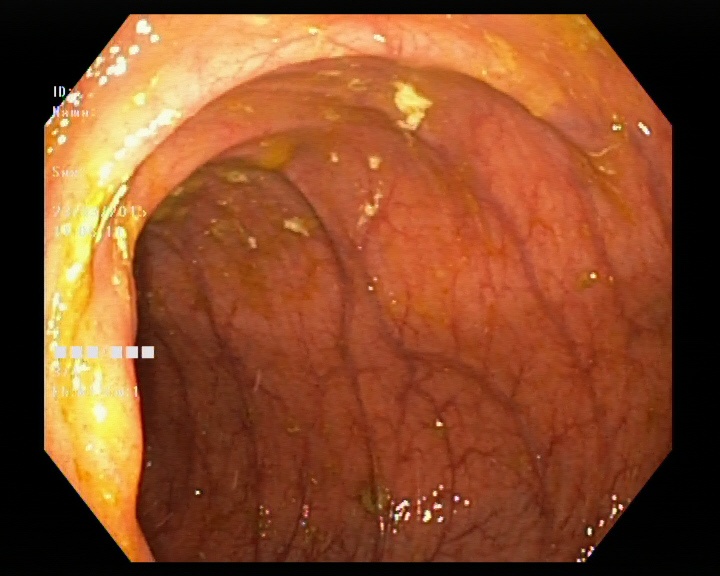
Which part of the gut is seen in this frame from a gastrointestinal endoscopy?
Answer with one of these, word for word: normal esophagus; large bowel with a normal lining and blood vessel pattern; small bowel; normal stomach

large bowel with a normal lining and blood vessel pattern